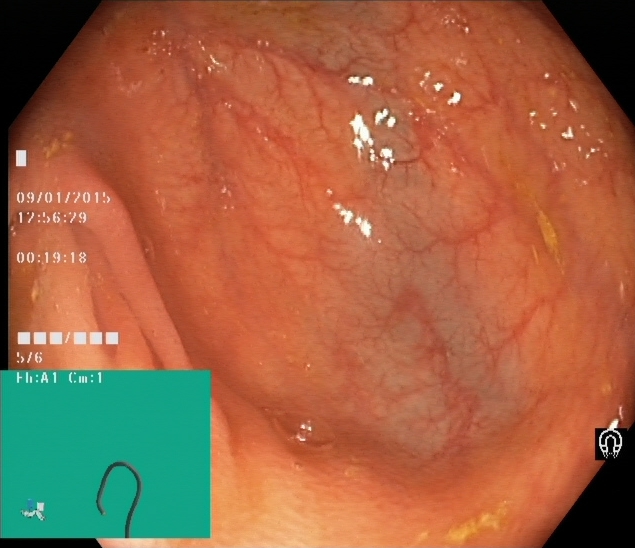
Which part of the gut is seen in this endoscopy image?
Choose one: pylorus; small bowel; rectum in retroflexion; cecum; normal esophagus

cecum